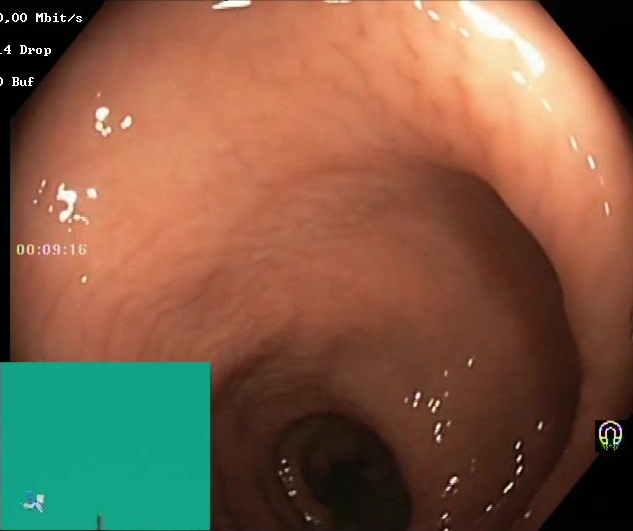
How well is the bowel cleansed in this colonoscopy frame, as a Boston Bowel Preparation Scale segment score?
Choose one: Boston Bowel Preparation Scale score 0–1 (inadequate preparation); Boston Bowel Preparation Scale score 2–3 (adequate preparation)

Boston Bowel Preparation Scale score 2–3 (adequate preparation)